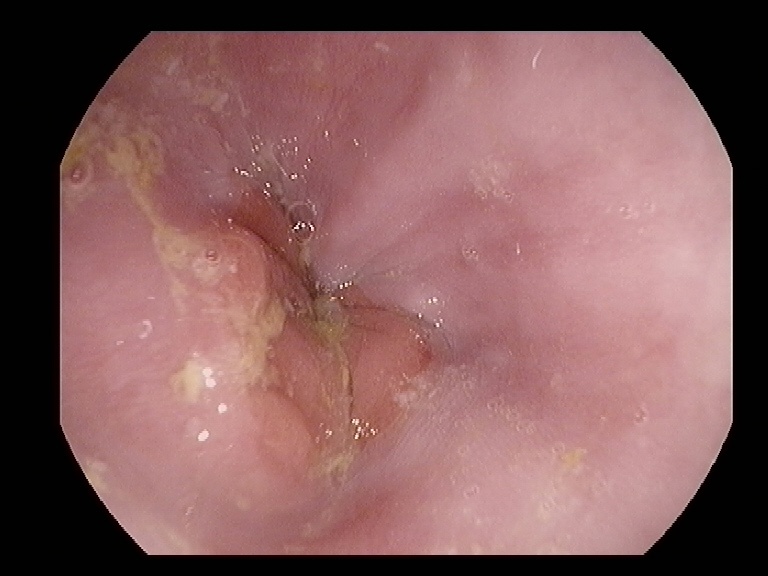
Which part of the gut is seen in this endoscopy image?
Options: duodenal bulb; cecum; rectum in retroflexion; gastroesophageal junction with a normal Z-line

gastroesophageal junction with a normal Z-line